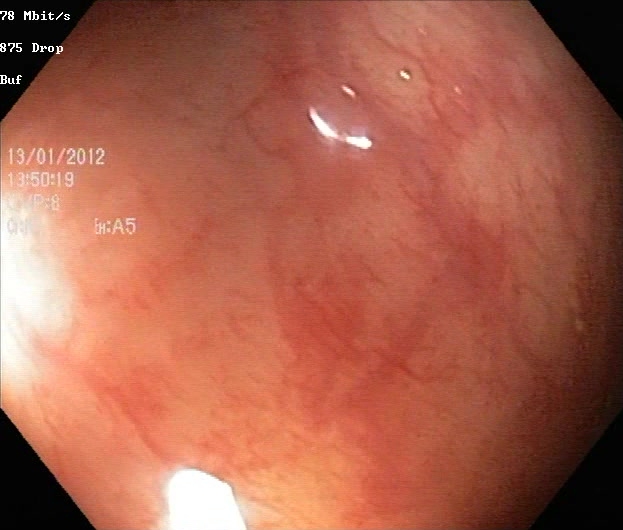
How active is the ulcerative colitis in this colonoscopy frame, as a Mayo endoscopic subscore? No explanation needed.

ulcerative colitis, Mayo endoscopic subscore 1